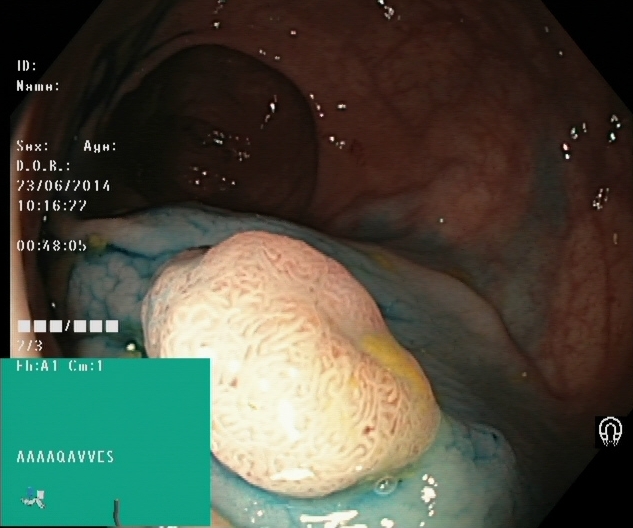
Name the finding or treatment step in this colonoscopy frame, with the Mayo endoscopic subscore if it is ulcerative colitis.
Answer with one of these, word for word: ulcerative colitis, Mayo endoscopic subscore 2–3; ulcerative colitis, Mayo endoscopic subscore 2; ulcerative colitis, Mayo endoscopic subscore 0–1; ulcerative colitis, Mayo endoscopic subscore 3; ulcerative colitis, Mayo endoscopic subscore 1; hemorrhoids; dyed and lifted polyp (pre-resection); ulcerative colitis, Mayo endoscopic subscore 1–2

dyed and lifted polyp (pre-resection)